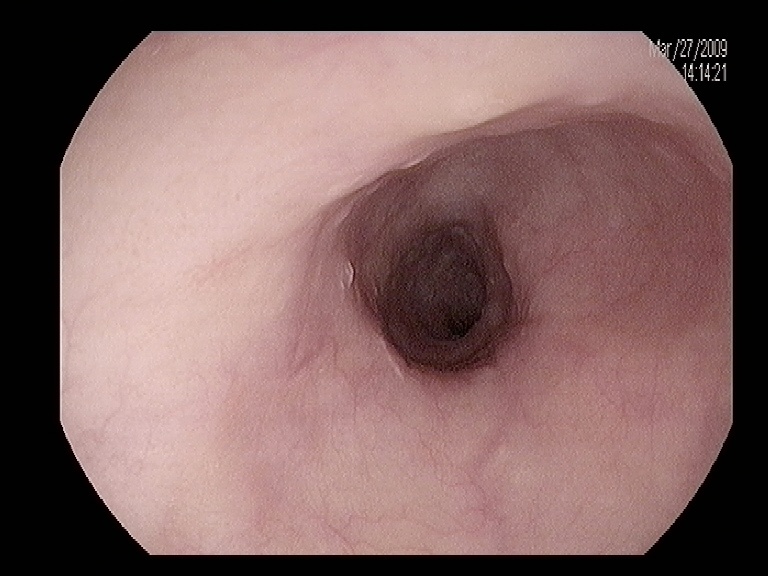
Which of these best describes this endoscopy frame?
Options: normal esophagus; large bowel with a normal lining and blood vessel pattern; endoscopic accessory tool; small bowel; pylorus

normal esophagus